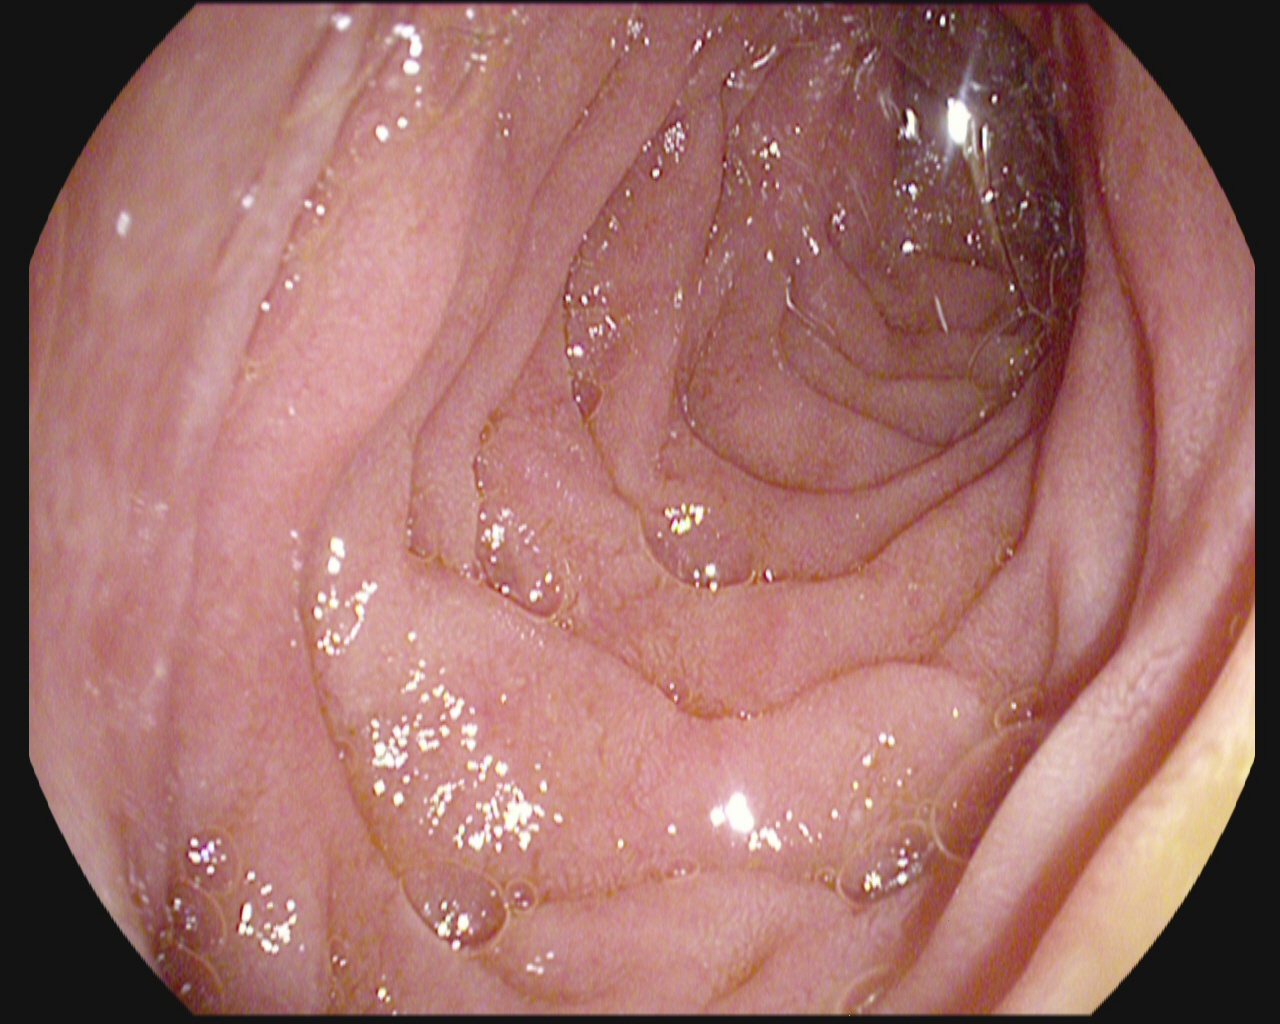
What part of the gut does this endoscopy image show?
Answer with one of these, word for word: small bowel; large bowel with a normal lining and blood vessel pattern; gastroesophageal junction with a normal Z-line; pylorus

small bowel